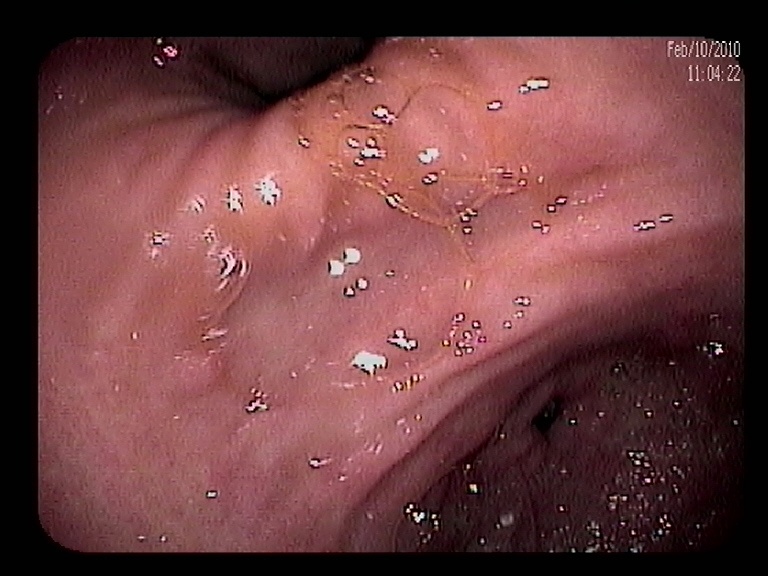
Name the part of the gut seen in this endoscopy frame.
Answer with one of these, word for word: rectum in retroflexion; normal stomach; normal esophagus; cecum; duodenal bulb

normal stomach